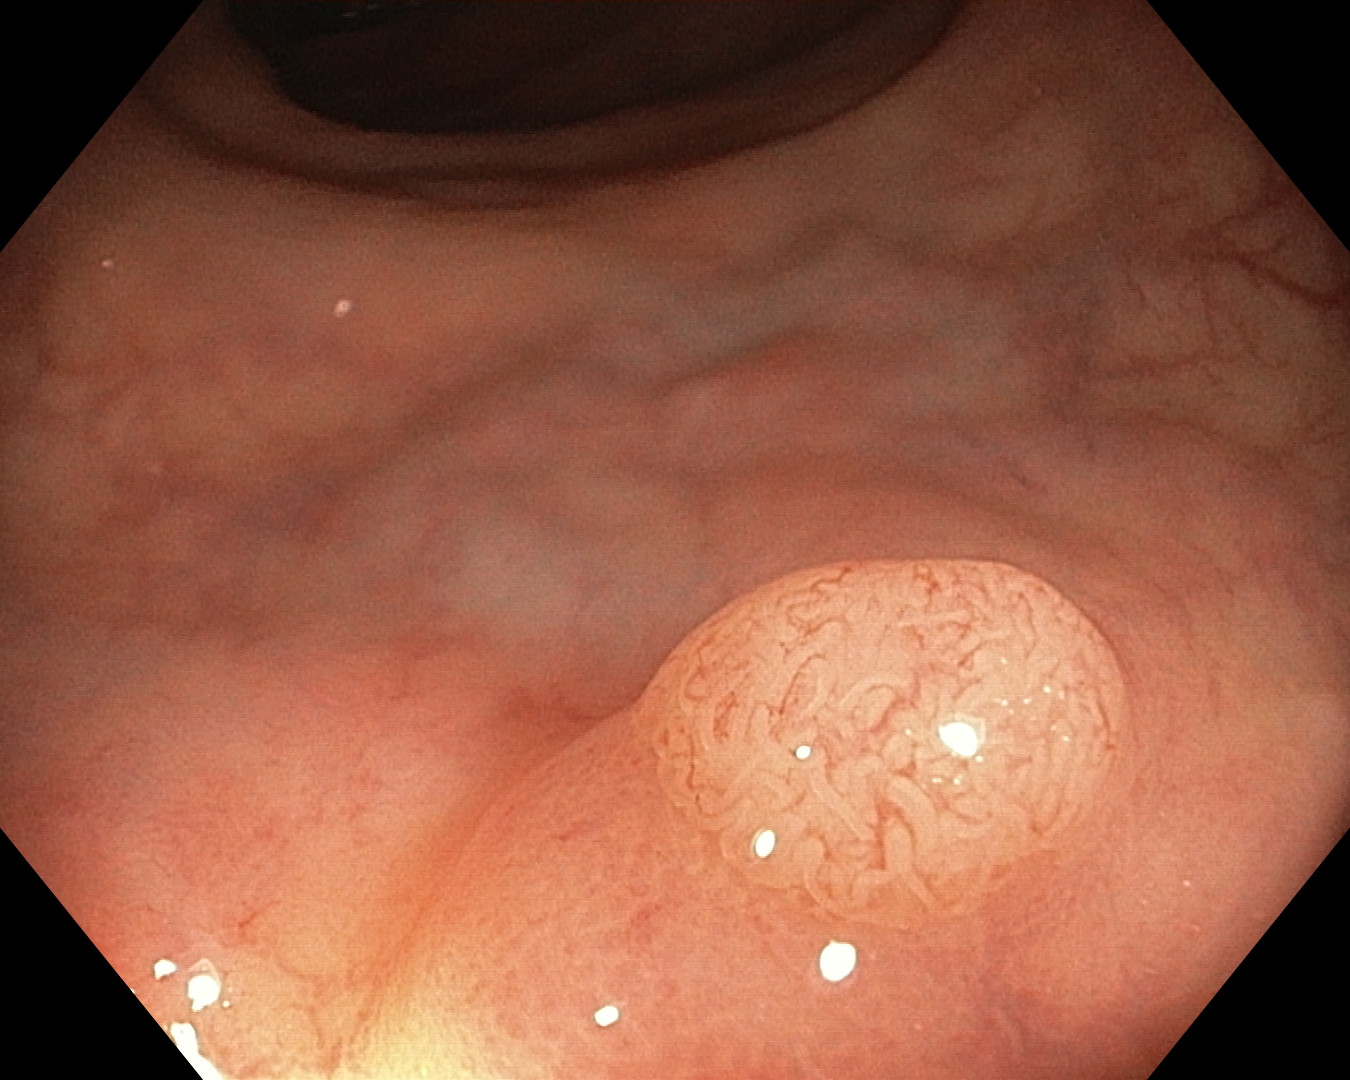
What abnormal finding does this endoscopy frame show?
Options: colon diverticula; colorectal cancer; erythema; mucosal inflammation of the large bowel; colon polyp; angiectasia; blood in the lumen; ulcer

colon polyp